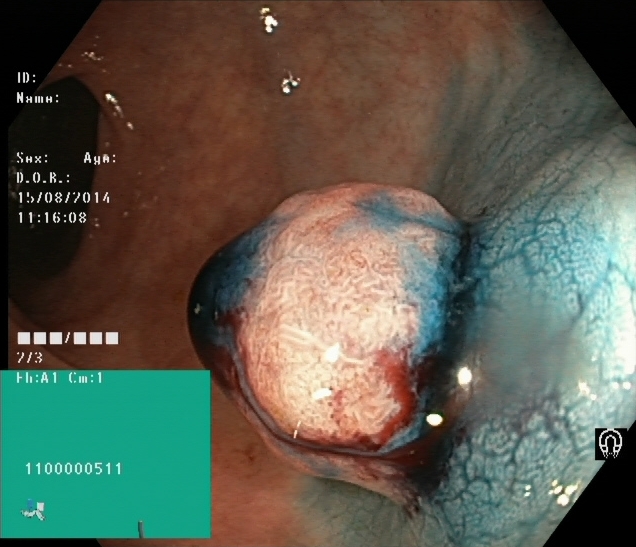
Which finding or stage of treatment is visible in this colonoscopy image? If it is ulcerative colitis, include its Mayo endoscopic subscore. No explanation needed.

dyed and lifted polyp (pre-resection)